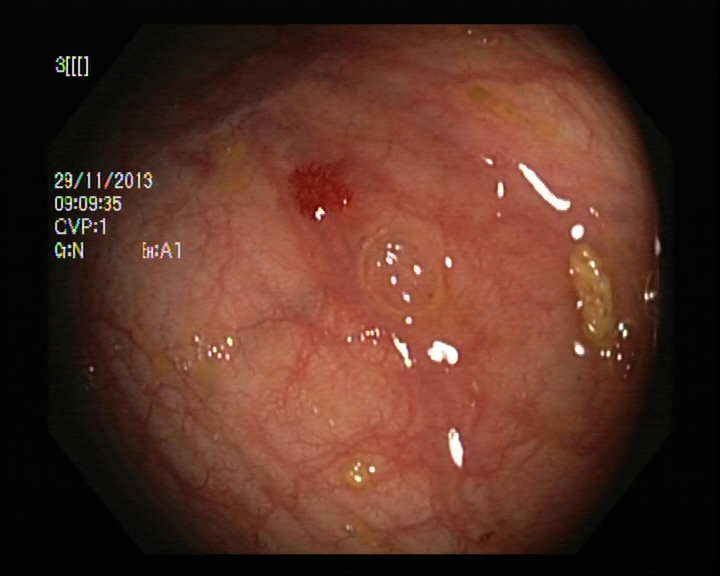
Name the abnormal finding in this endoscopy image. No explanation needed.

angiectasia